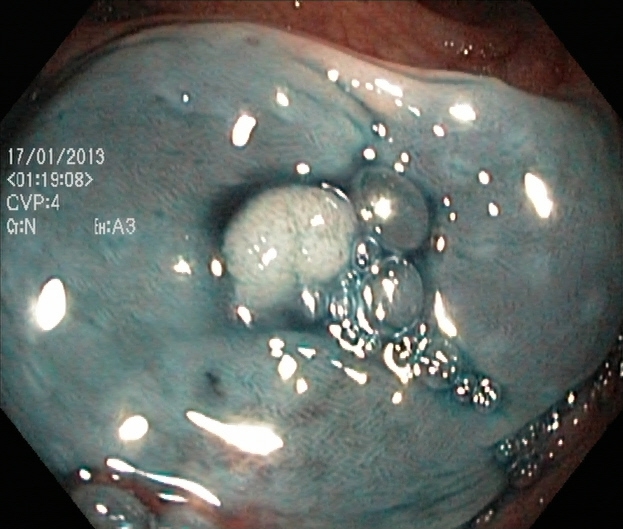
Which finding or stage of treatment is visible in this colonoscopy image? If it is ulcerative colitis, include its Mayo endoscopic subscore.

dyed and lifted polyp (pre-resection)